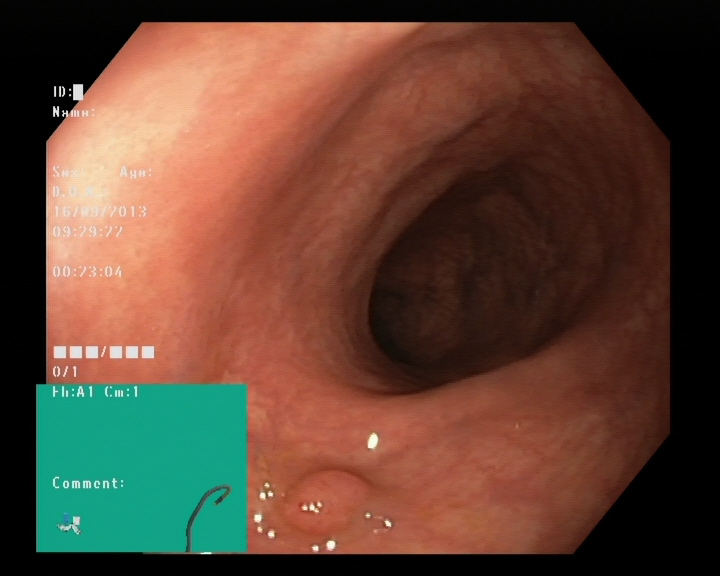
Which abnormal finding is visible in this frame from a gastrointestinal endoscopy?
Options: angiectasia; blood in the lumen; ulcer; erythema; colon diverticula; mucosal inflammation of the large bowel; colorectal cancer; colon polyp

colon polyp